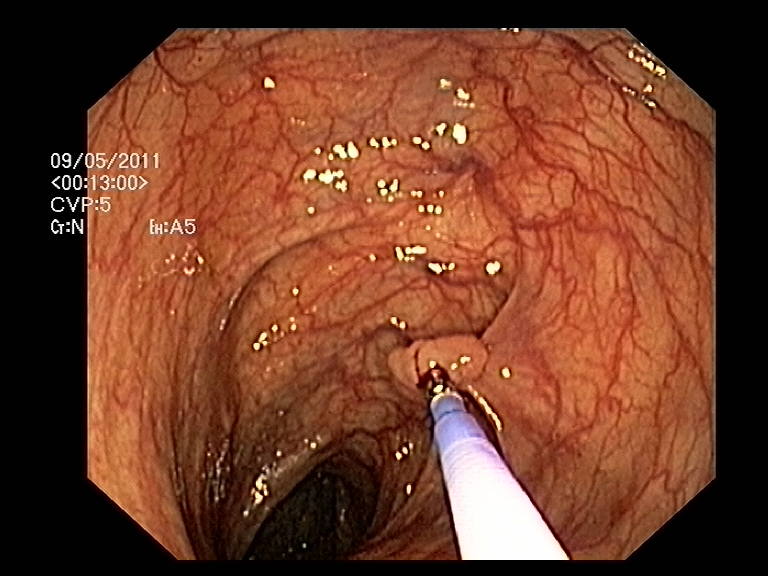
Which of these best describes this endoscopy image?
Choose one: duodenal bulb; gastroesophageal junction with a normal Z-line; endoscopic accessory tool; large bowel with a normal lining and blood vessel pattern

endoscopic accessory tool